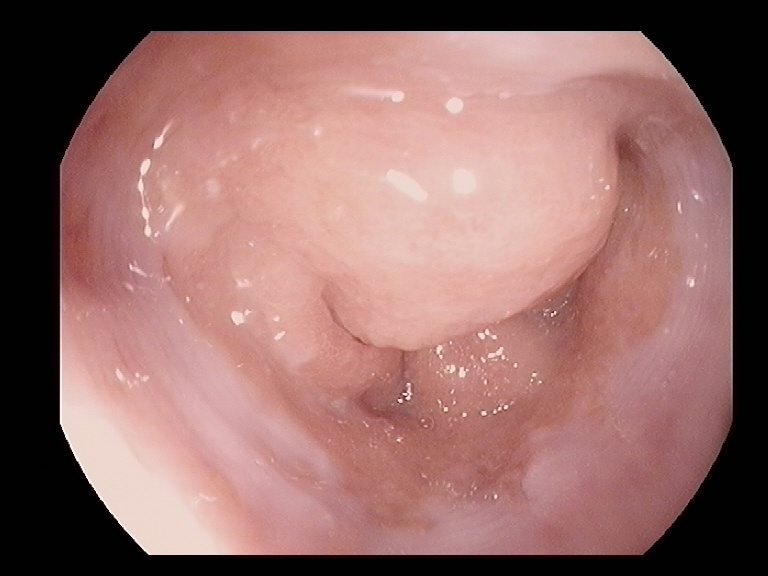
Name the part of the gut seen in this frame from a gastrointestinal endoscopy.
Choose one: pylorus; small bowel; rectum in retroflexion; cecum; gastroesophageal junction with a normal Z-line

gastroesophageal junction with a normal Z-line